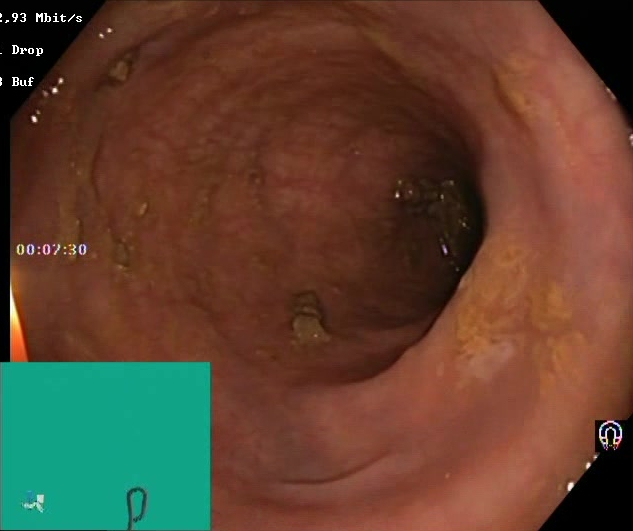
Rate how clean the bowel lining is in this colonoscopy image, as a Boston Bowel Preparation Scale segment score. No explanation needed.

Boston Bowel Preparation Scale score 2–3 (adequate preparation)